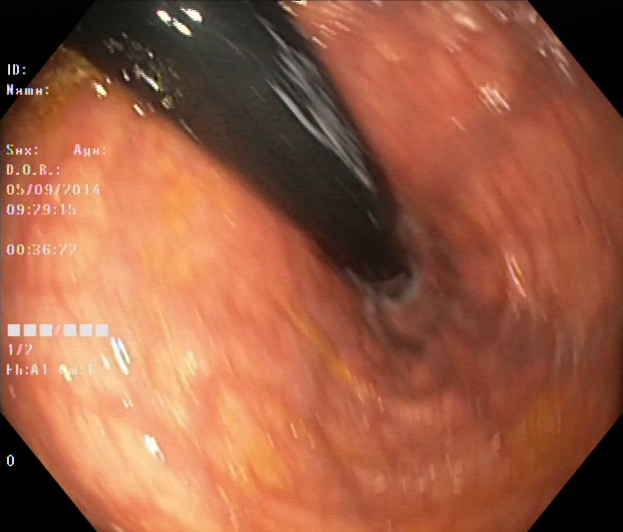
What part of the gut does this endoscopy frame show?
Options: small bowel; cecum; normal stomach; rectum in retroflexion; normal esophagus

rectum in retroflexion